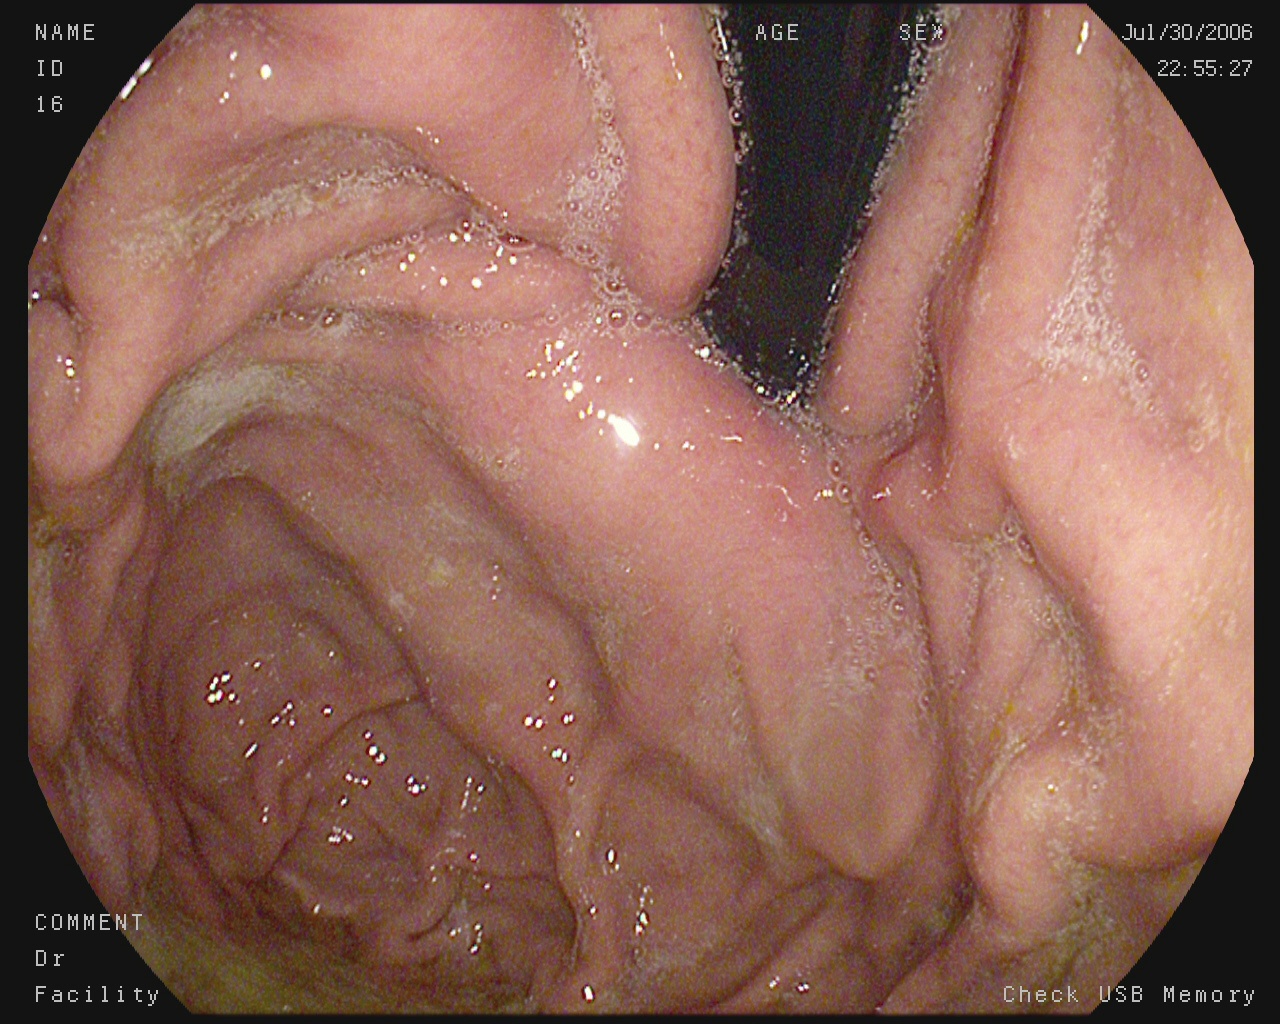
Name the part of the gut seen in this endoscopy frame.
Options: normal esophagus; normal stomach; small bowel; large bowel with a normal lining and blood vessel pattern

normal stomach